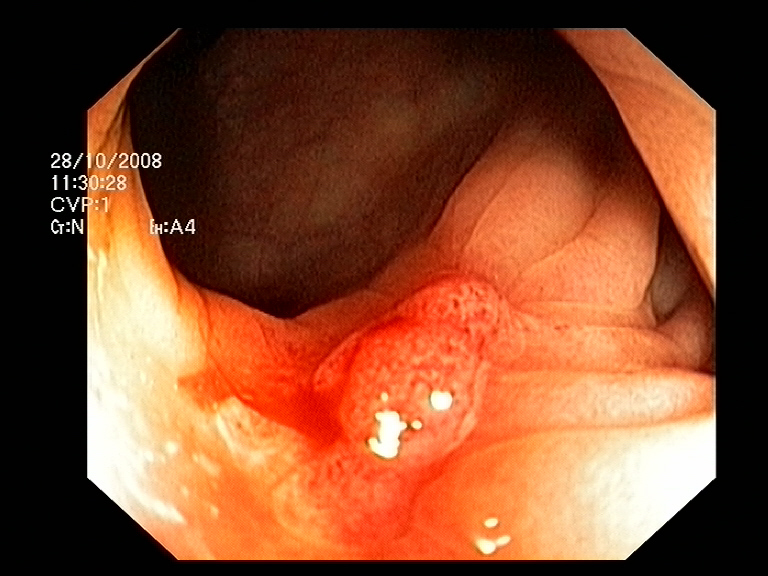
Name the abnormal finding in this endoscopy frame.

colon polyp